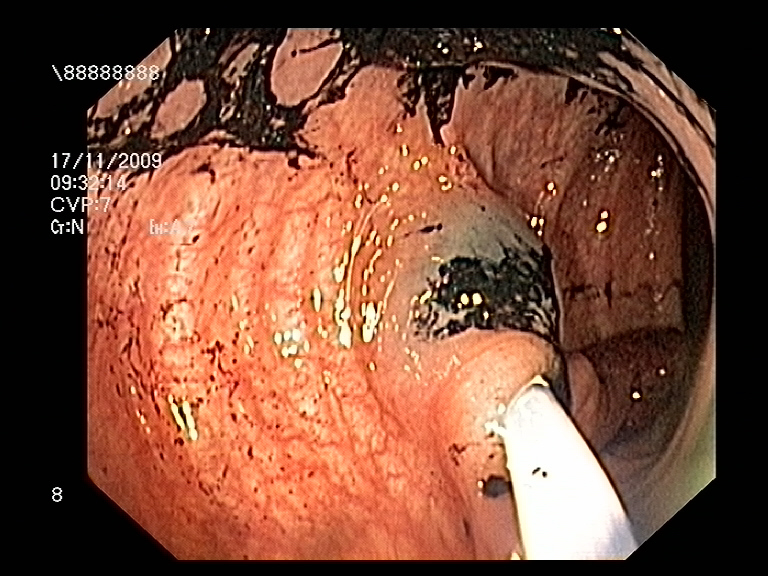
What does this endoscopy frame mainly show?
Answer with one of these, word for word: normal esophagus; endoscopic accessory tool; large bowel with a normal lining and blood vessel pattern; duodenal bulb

endoscopic accessory tool